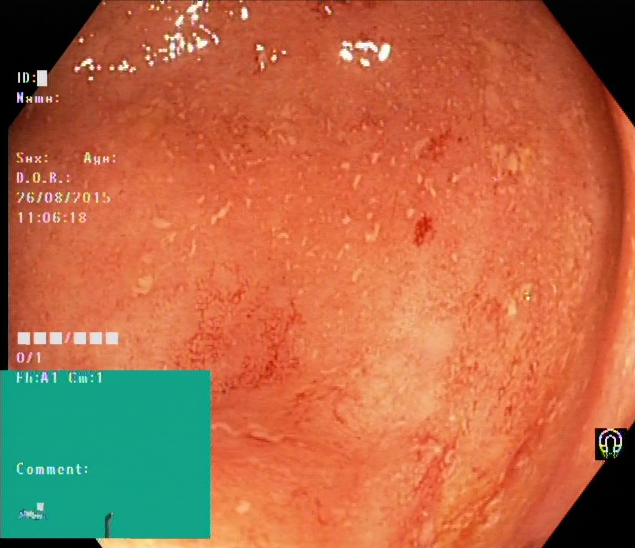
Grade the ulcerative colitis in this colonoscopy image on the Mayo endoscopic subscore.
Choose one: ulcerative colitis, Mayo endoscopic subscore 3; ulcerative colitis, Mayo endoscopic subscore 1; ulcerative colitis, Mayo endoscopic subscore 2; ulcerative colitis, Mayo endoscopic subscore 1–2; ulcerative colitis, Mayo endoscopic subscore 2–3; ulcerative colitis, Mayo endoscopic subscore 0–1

ulcerative colitis, Mayo endoscopic subscore 2